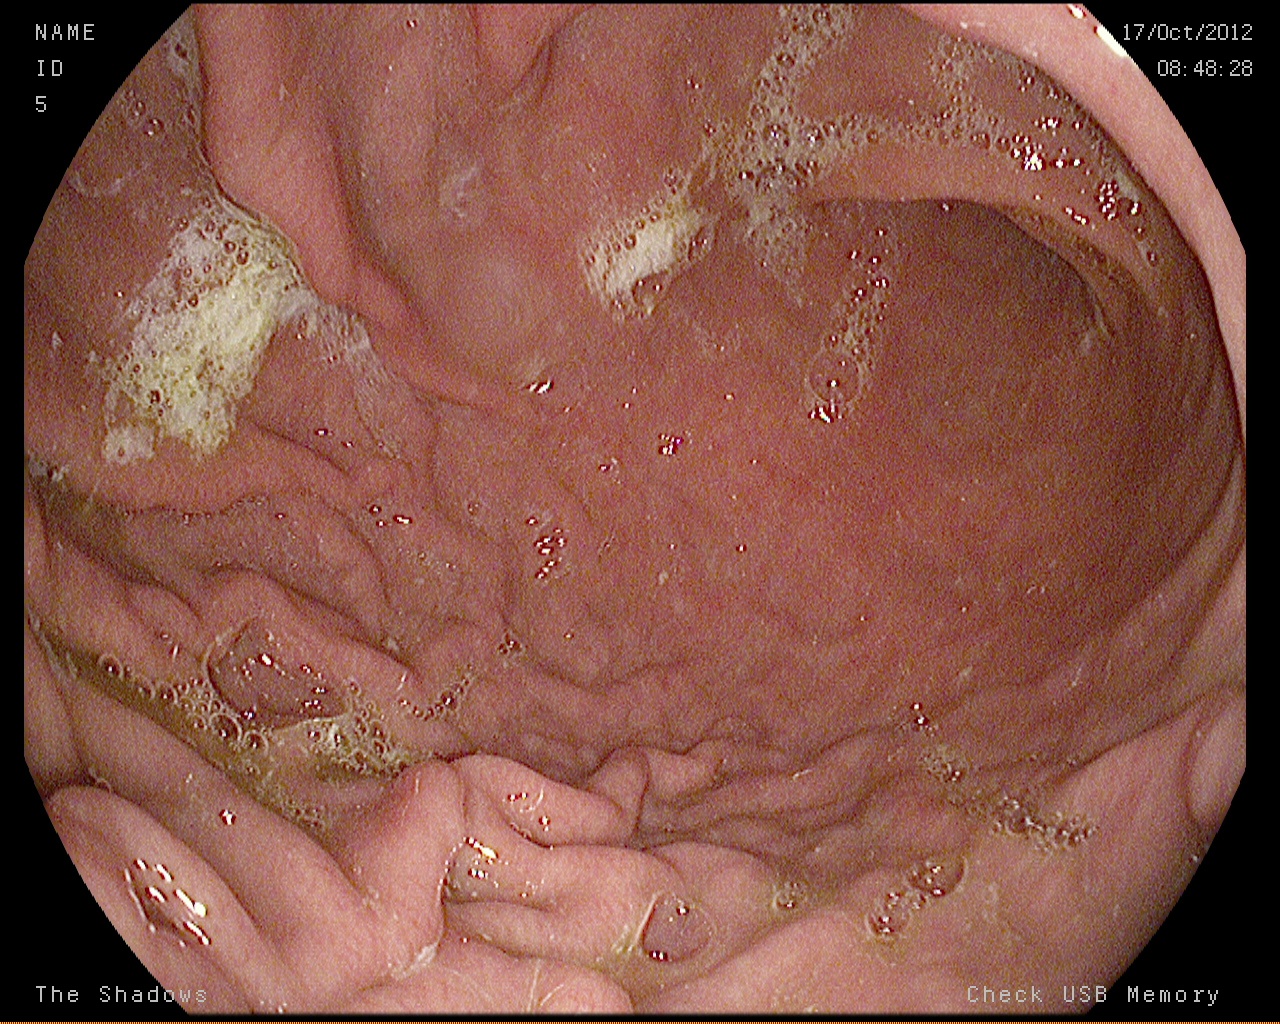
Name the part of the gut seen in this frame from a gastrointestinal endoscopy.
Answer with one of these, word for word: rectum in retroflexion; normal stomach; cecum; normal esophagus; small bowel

normal stomach